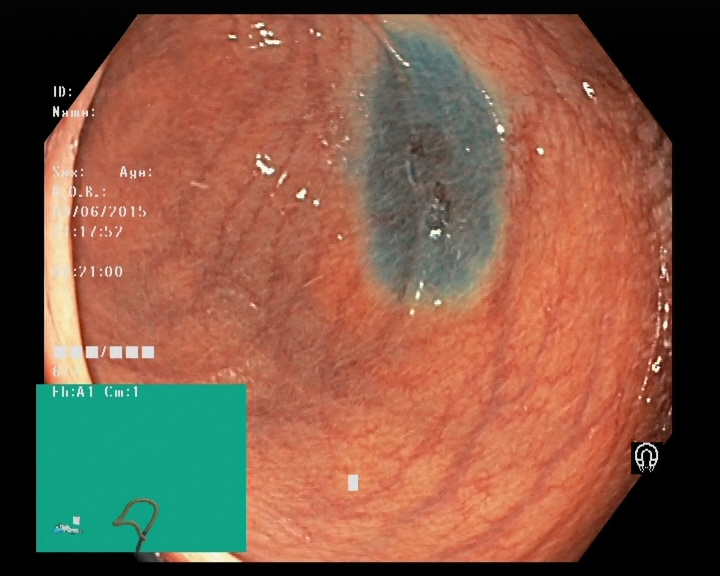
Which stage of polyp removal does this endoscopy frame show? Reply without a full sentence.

dyed resection margin (post-polypectomy)